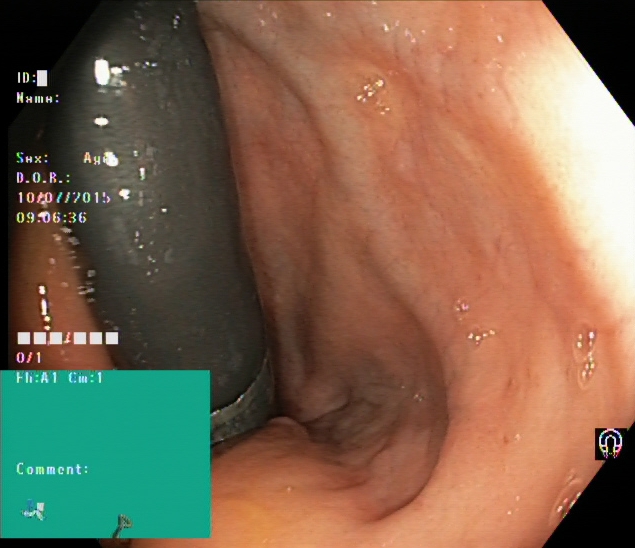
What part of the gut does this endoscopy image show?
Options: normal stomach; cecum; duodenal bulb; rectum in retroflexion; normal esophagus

rectum in retroflexion